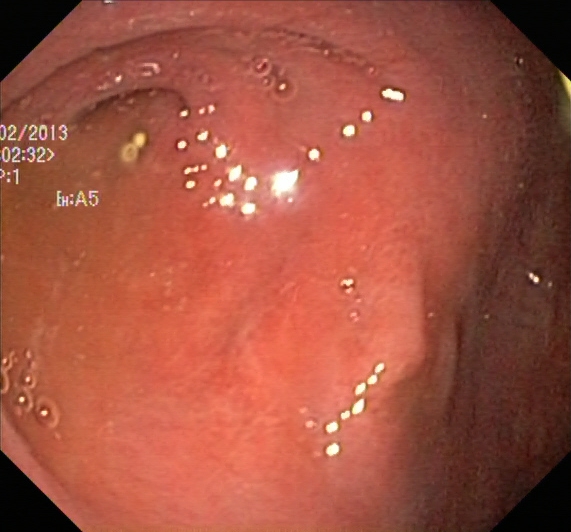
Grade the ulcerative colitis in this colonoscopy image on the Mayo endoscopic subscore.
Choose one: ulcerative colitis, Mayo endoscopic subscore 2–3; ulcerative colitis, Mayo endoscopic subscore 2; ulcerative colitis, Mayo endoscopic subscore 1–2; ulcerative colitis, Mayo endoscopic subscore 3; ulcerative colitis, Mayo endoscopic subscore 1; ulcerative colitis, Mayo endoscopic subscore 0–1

ulcerative colitis, Mayo endoscopic subscore 2